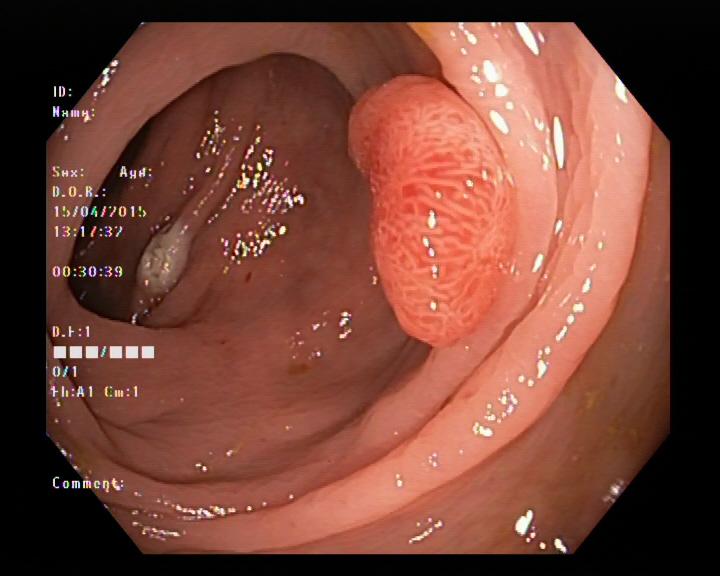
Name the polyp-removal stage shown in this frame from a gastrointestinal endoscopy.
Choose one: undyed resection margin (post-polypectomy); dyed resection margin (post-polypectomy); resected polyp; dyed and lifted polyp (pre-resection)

resected polyp